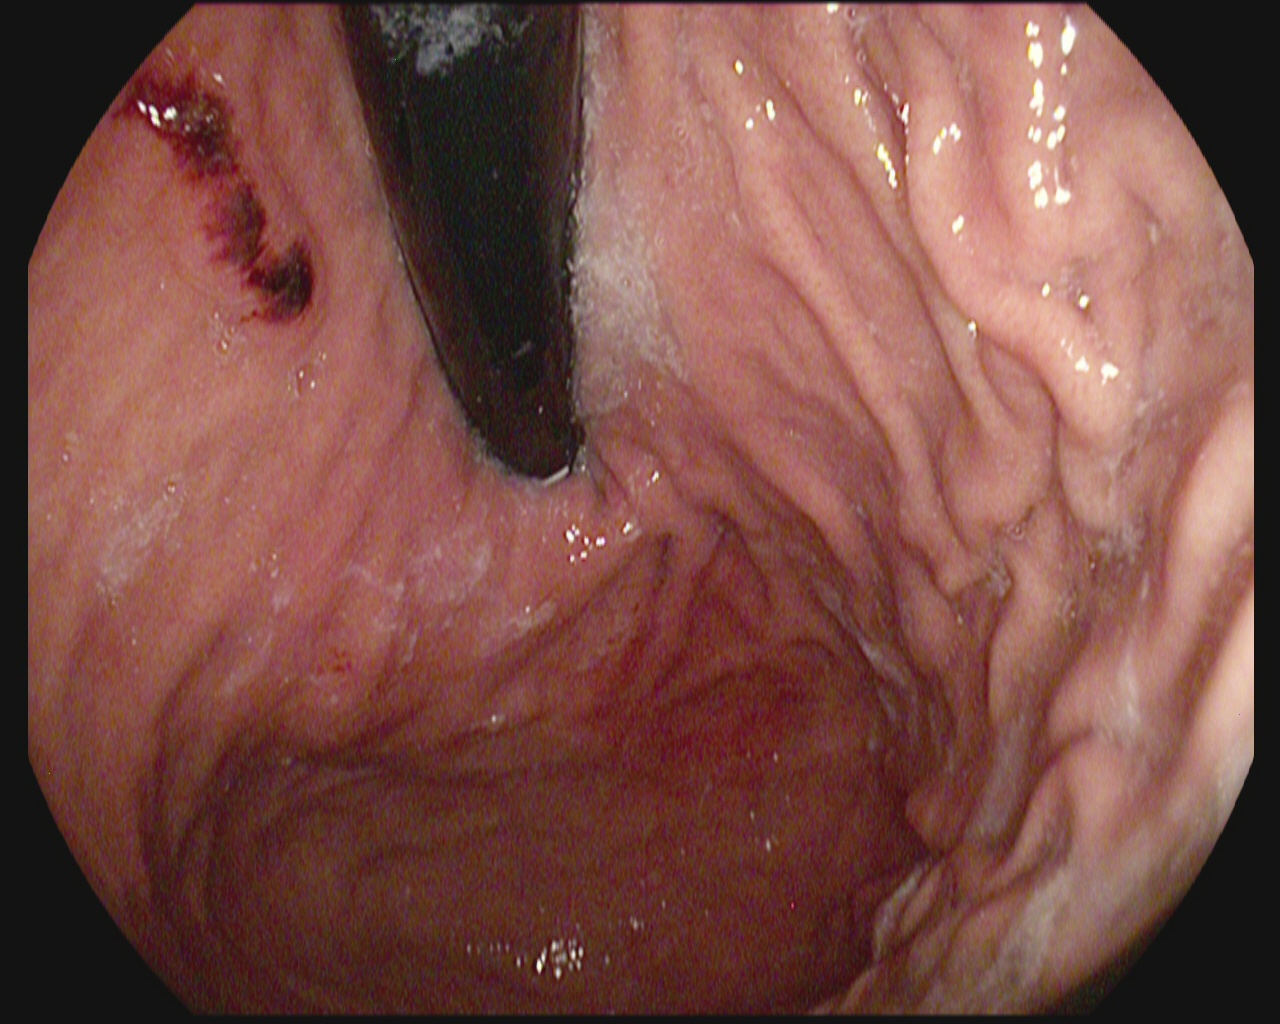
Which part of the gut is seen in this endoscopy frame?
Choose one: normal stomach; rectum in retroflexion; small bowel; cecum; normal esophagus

normal stomach